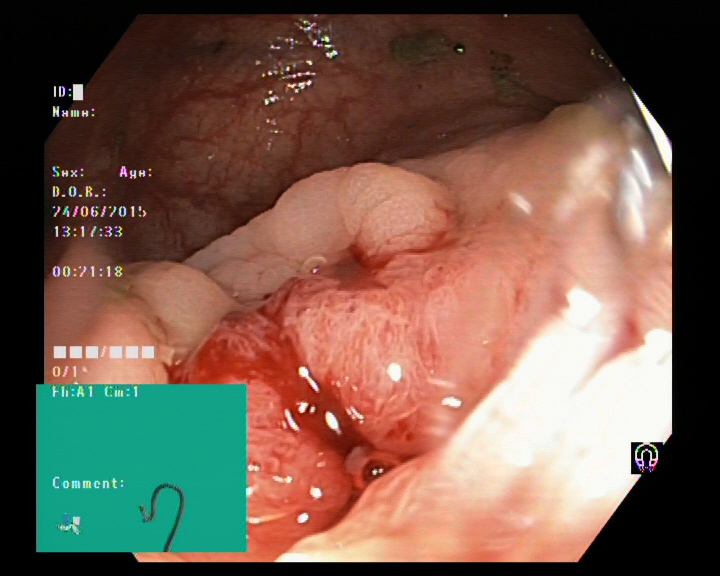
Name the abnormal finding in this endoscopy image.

colon polyp